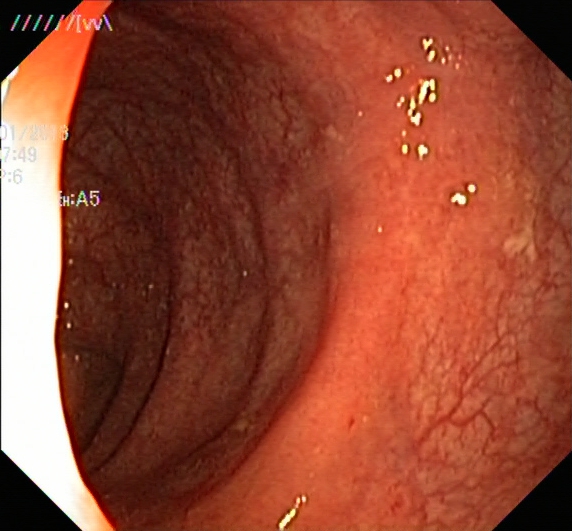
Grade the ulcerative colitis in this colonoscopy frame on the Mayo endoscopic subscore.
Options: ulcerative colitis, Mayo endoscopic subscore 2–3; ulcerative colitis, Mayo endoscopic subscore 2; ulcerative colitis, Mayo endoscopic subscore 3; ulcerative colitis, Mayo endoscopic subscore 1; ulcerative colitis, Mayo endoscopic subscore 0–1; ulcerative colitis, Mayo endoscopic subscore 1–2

ulcerative colitis, Mayo endoscopic subscore 1